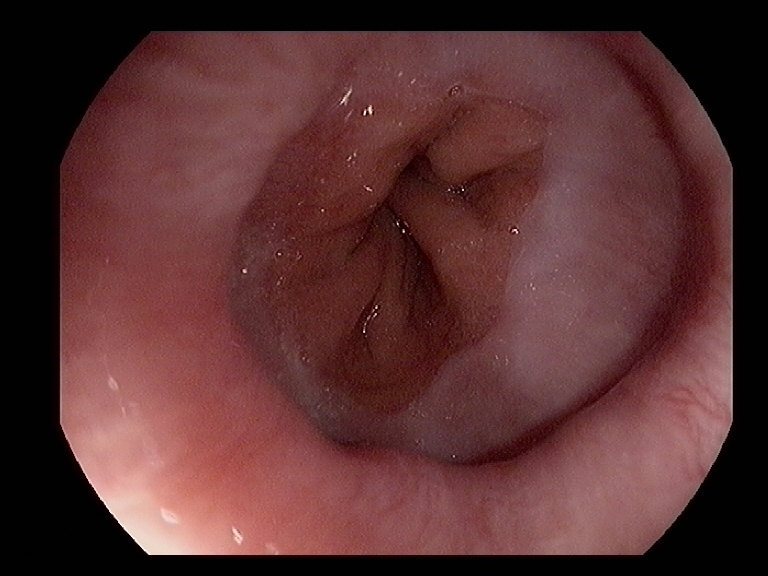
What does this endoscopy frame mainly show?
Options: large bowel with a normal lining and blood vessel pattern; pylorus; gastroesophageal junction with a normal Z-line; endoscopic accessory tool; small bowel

gastroesophageal junction with a normal Z-line